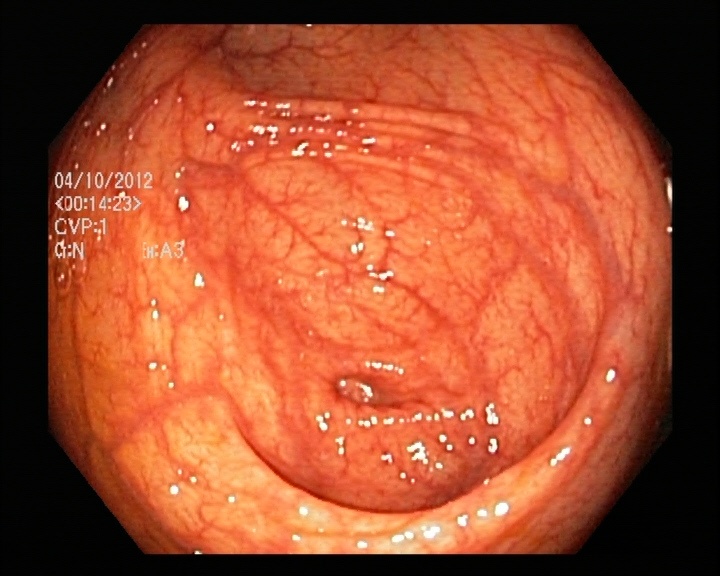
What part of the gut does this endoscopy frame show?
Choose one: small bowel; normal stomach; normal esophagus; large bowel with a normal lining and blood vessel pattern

large bowel with a normal lining and blood vessel pattern